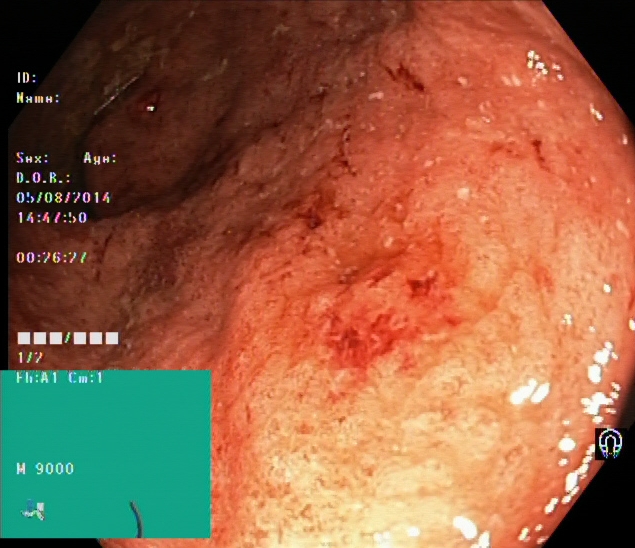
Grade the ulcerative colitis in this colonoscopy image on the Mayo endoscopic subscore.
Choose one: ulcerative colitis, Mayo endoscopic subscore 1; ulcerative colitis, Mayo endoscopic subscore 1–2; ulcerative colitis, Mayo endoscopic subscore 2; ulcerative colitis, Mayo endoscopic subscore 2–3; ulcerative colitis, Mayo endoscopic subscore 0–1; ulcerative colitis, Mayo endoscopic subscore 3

ulcerative colitis, Mayo endoscopic subscore 2